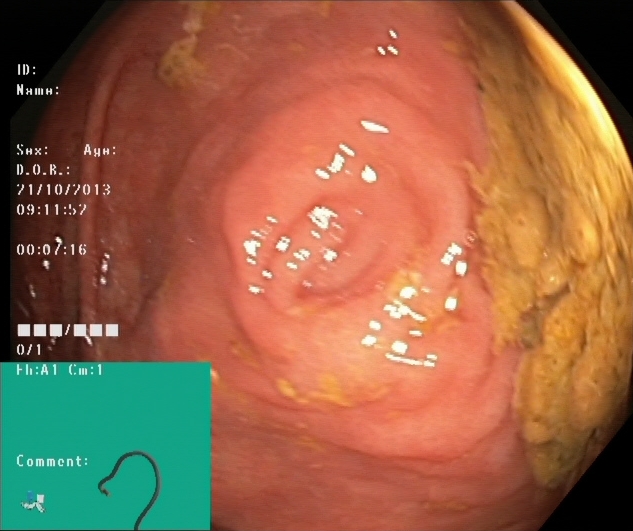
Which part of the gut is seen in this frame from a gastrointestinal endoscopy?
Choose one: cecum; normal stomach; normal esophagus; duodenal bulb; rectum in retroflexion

cecum